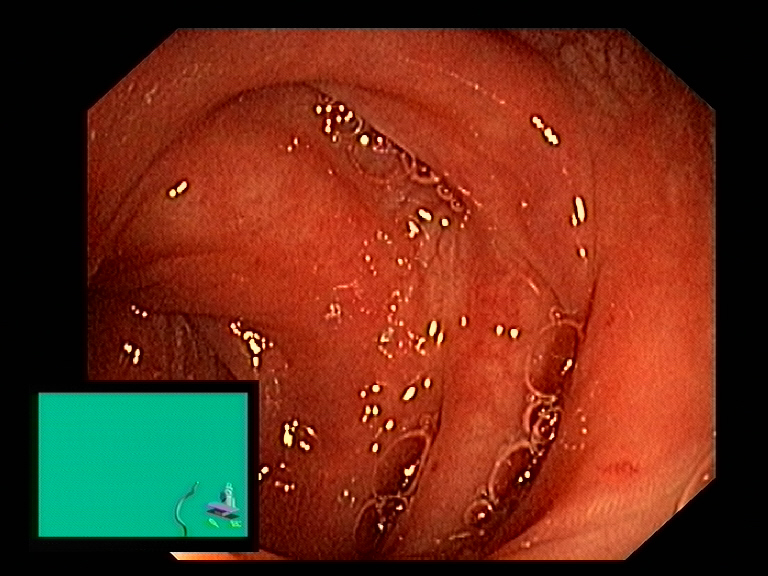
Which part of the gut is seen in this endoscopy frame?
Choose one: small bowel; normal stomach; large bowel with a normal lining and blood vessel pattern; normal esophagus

large bowel with a normal lining and blood vessel pattern